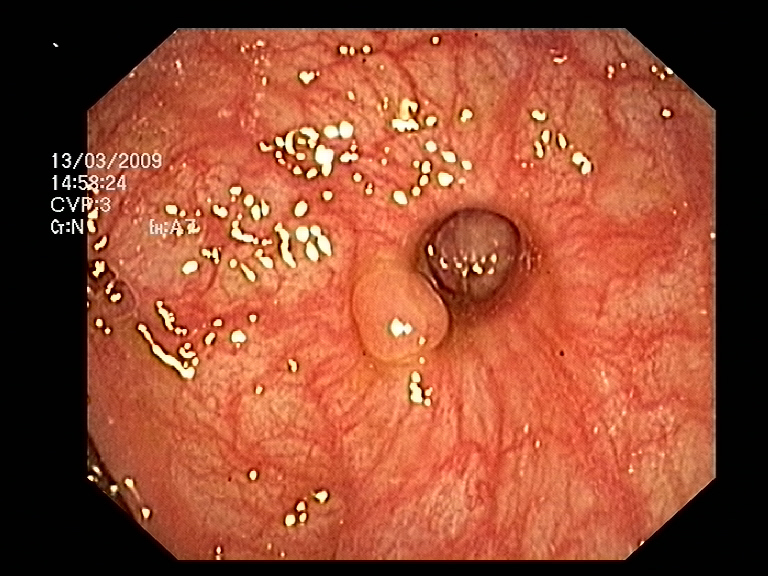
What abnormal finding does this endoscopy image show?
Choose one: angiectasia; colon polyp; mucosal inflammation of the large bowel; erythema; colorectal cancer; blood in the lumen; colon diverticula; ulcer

colon polyp